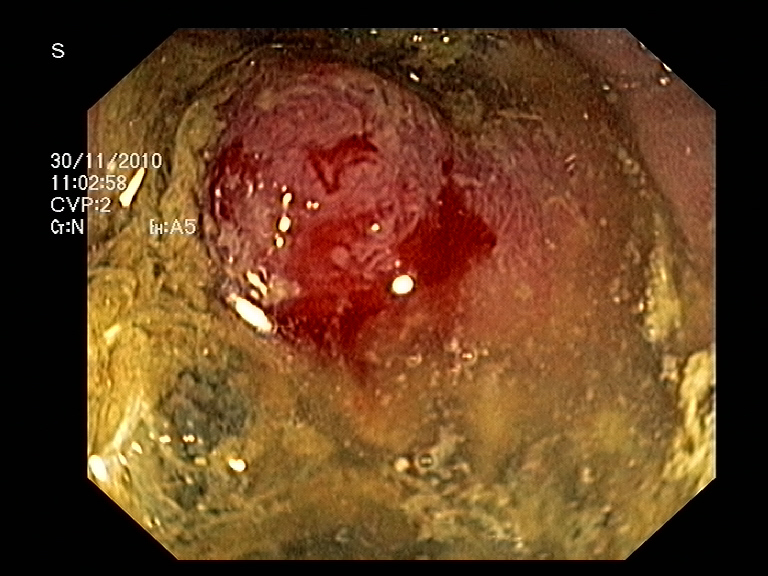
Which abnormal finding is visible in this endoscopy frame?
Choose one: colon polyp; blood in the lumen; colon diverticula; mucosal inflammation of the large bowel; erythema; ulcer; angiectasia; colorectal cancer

colorectal cancer